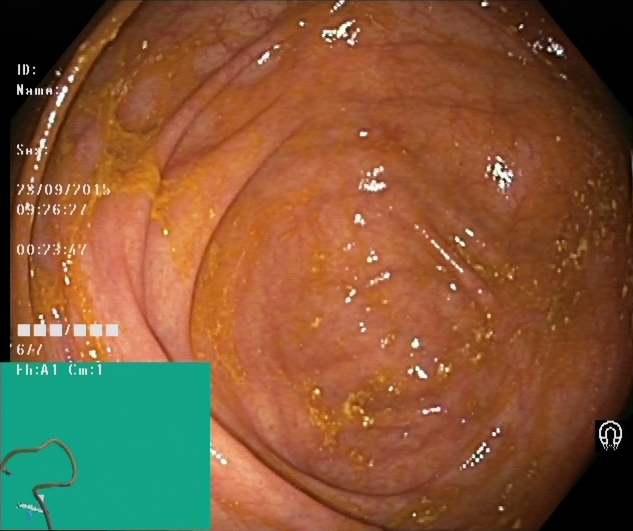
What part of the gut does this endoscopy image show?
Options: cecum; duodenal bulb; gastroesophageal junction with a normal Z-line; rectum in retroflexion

cecum